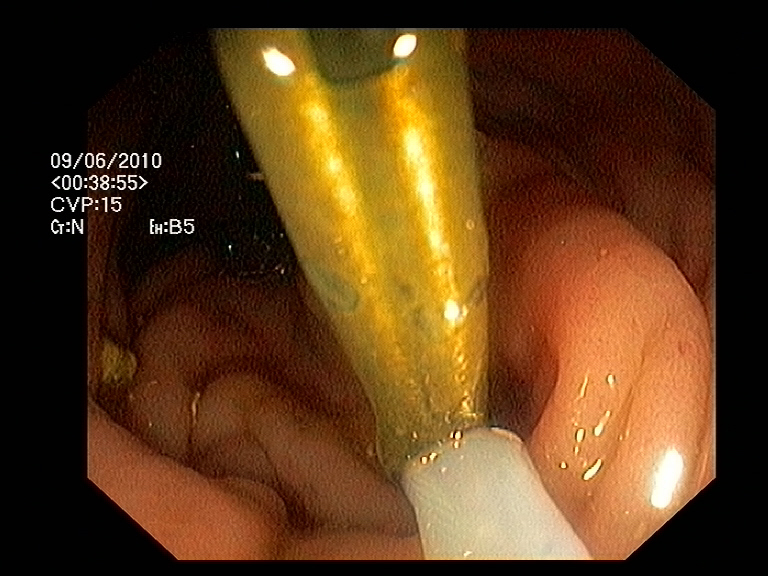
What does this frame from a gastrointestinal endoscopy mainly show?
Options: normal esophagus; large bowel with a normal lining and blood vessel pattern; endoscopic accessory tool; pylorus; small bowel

endoscopic accessory tool